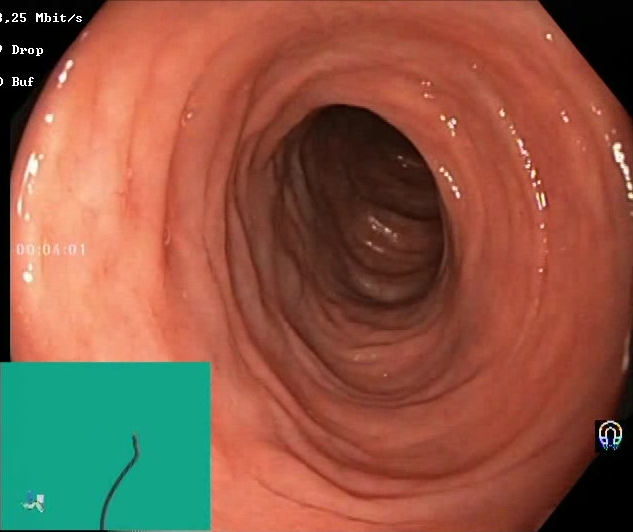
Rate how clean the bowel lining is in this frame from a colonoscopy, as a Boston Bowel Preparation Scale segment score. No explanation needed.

Boston Bowel Preparation Scale score 2–3 (adequate preparation)